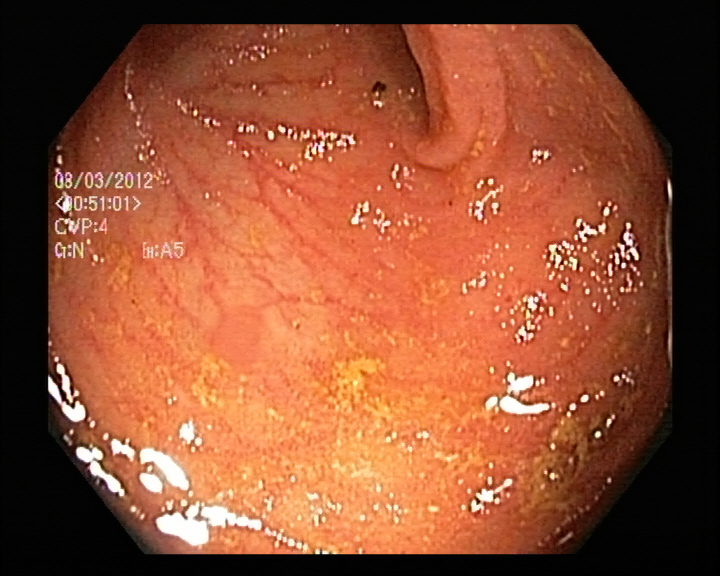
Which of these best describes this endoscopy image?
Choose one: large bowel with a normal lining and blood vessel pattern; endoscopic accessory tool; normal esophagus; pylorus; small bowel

large bowel with a normal lining and blood vessel pattern